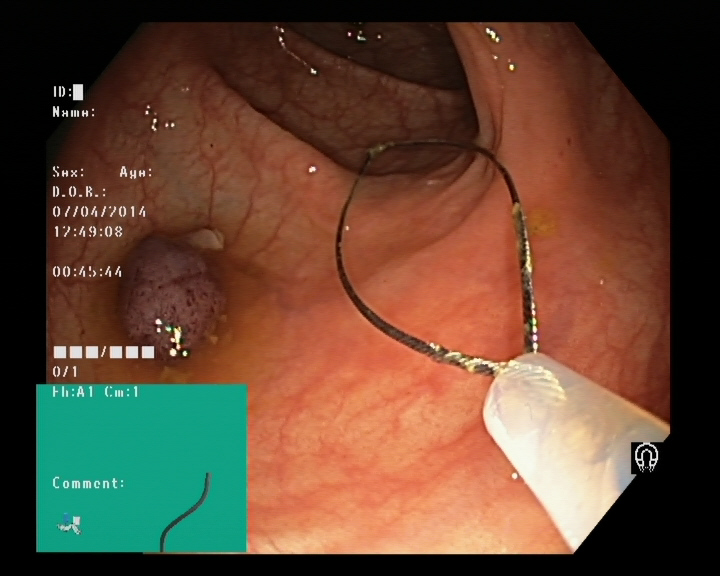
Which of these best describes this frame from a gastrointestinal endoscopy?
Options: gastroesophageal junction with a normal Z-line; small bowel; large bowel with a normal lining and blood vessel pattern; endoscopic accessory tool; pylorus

endoscopic accessory tool